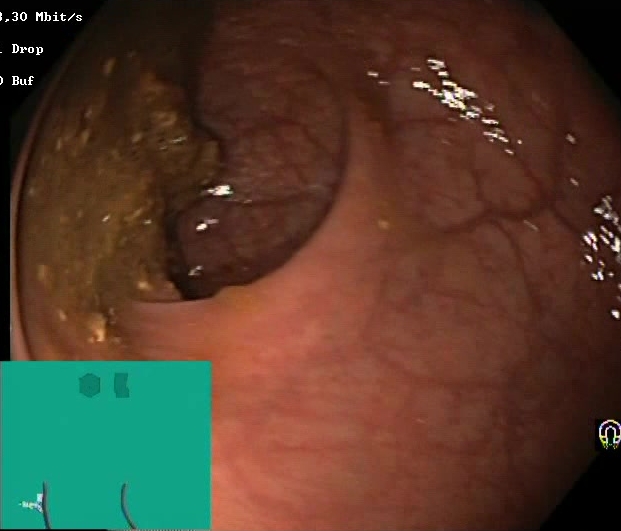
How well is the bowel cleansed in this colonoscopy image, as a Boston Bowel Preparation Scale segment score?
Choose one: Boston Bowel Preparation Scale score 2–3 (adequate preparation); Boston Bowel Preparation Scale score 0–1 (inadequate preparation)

Boston Bowel Preparation Scale score 0–1 (inadequate preparation)